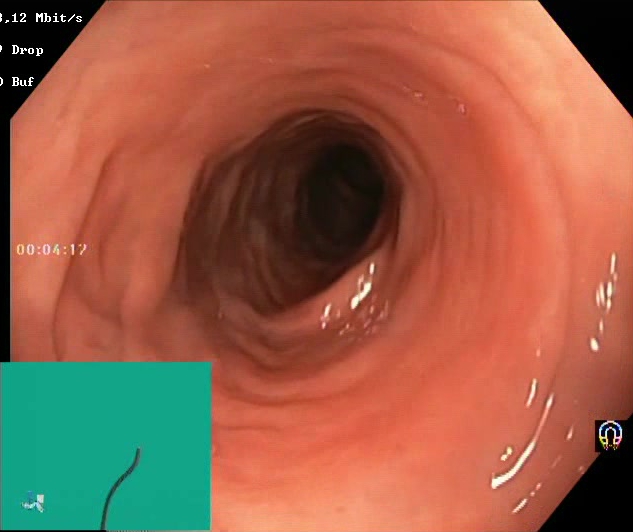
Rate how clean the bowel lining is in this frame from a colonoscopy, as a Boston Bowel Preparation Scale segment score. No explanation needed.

Boston Bowel Preparation Scale score 2–3 (adequate preparation)